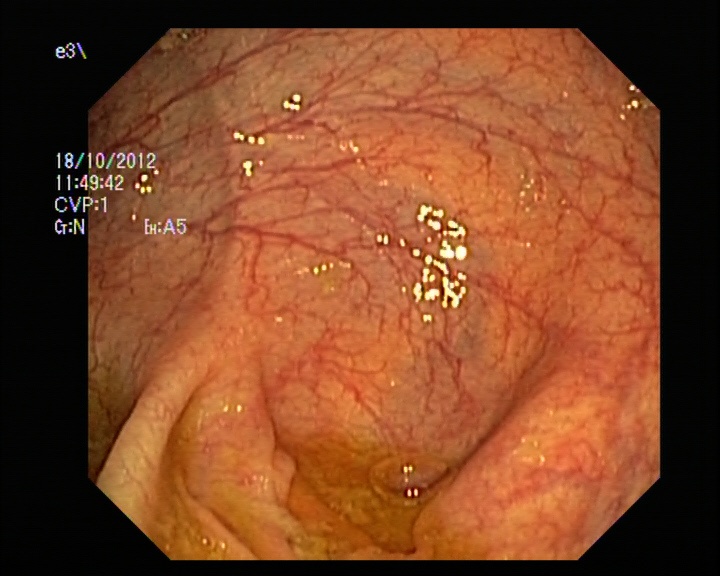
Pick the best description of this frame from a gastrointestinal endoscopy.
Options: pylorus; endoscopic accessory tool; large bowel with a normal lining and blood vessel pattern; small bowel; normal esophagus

large bowel with a normal lining and blood vessel pattern